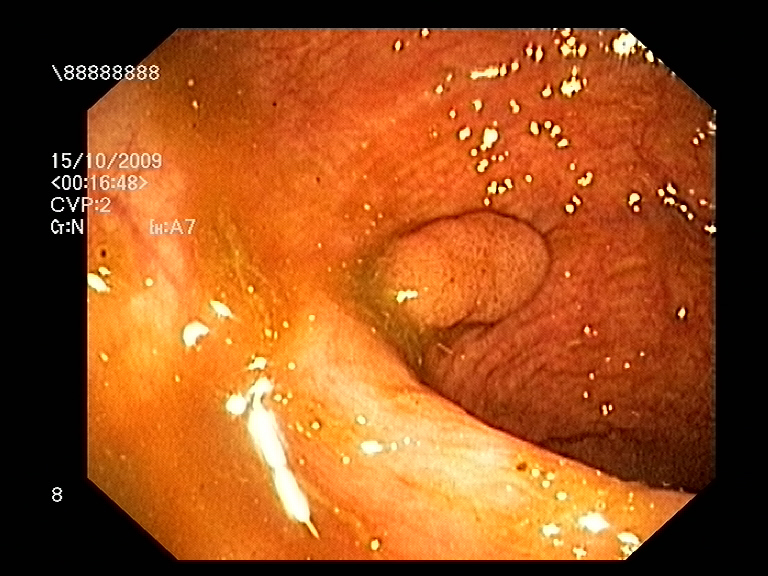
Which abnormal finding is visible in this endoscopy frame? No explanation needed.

colon polyp